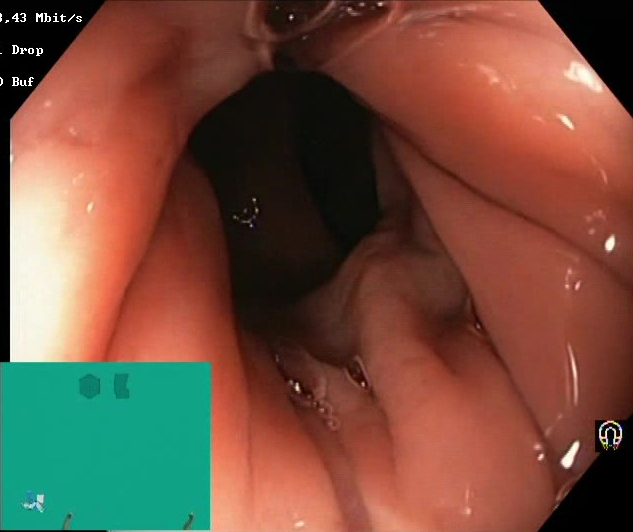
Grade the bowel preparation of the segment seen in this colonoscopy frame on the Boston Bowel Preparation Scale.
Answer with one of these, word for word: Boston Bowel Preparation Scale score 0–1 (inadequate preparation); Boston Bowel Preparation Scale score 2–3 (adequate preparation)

Boston Bowel Preparation Scale score 2–3 (adequate preparation)